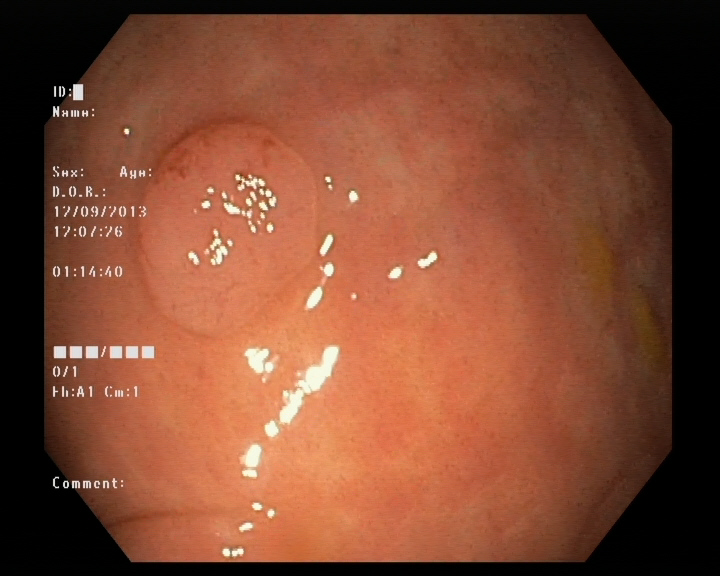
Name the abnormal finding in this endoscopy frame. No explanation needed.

colon polyp